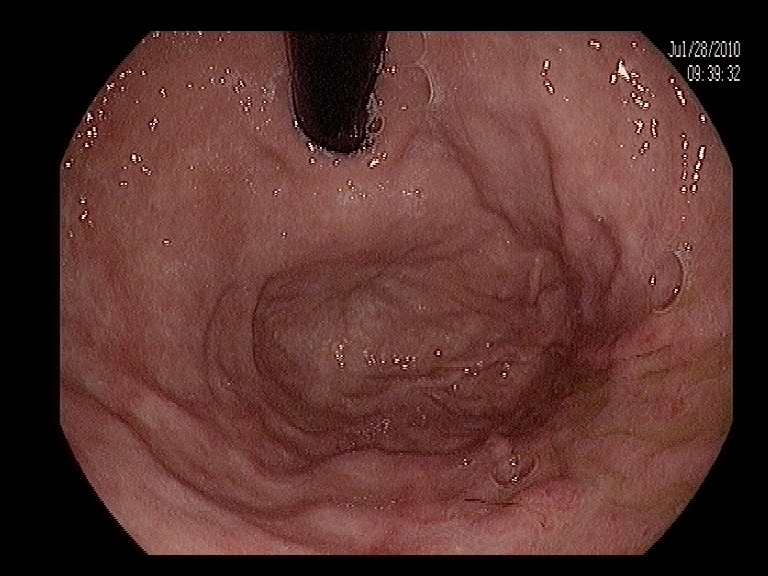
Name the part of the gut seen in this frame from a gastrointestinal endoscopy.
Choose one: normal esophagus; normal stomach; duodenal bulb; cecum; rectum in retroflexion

normal stomach